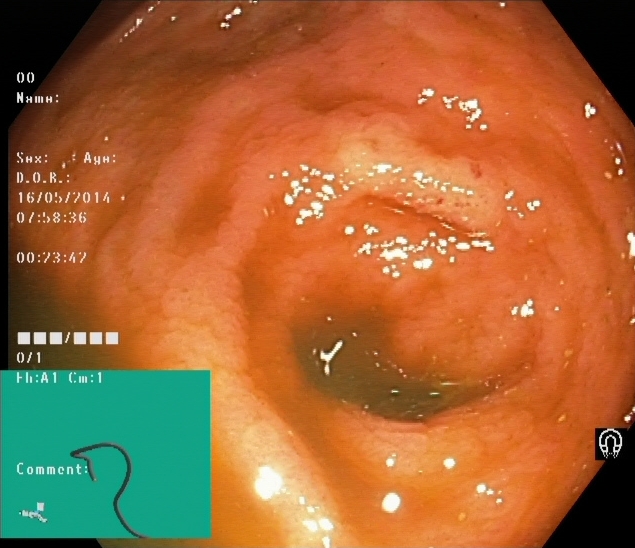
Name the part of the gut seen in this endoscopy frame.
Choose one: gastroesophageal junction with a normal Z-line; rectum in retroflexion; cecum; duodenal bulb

cecum